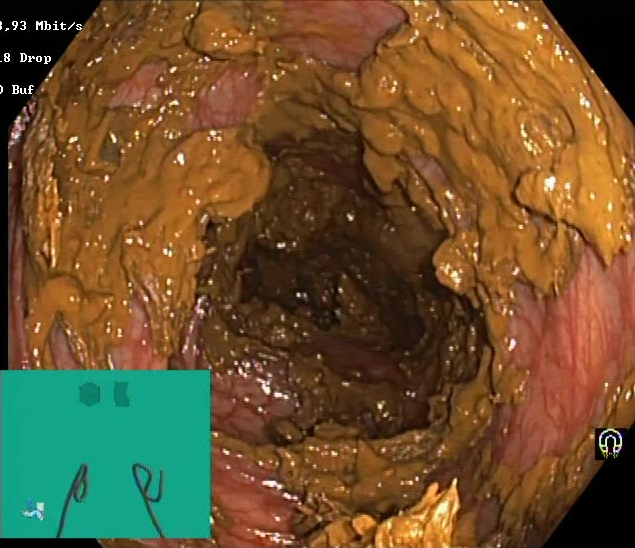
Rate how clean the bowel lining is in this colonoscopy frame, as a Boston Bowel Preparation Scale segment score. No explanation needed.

Boston Bowel Preparation Scale score 0–1 (inadequate preparation)